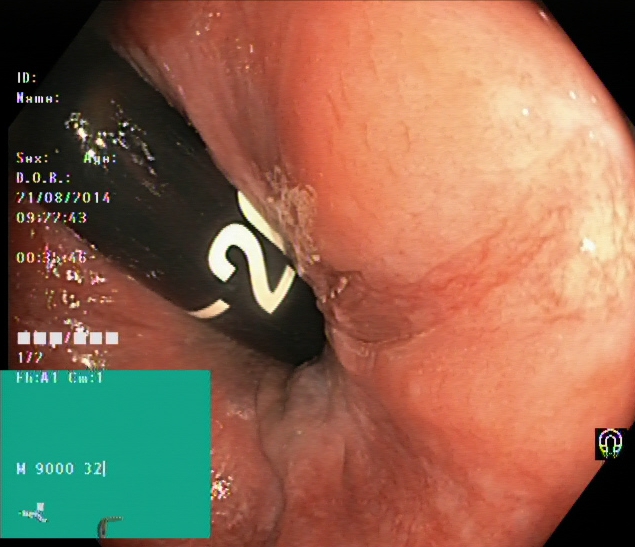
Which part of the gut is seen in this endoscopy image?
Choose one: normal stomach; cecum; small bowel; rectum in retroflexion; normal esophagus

rectum in retroflexion